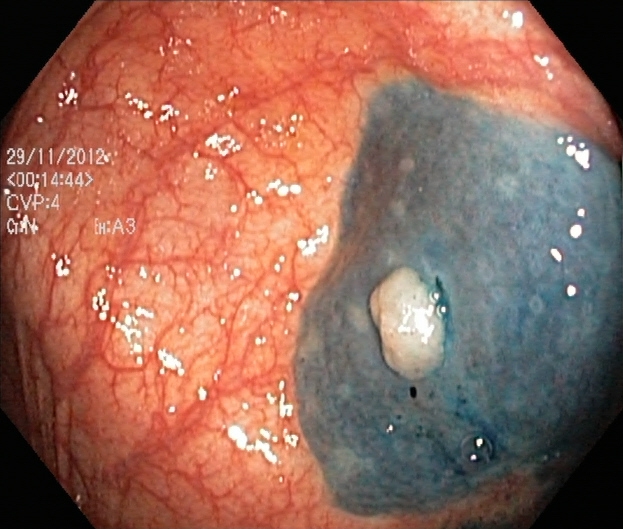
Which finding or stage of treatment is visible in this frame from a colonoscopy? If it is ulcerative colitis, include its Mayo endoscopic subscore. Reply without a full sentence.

dyed and lifted polyp (pre-resection)